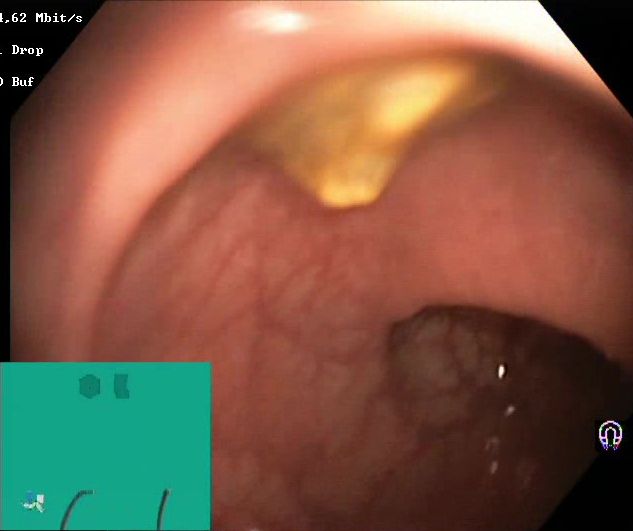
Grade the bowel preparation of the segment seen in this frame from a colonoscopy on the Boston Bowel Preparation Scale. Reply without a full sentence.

Boston Bowel Preparation Scale score 2–3 (adequate preparation)